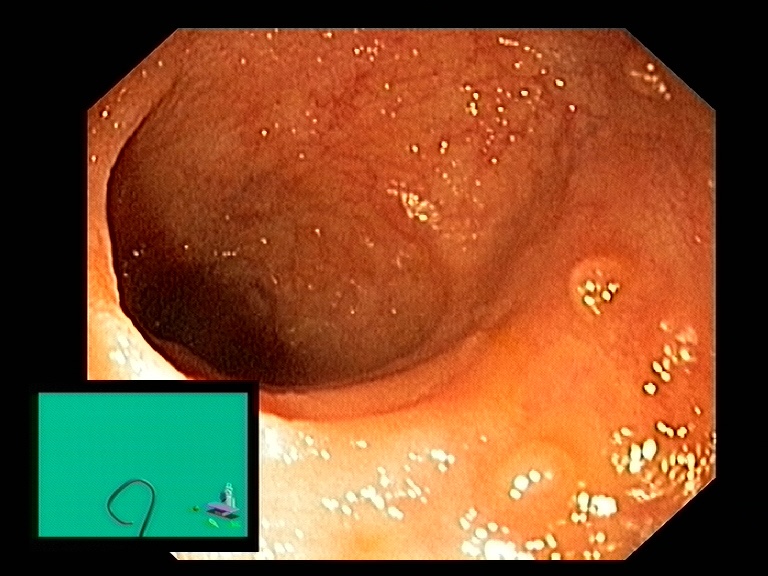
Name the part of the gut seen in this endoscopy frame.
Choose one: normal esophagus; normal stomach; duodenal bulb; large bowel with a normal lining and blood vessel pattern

large bowel with a normal lining and blood vessel pattern